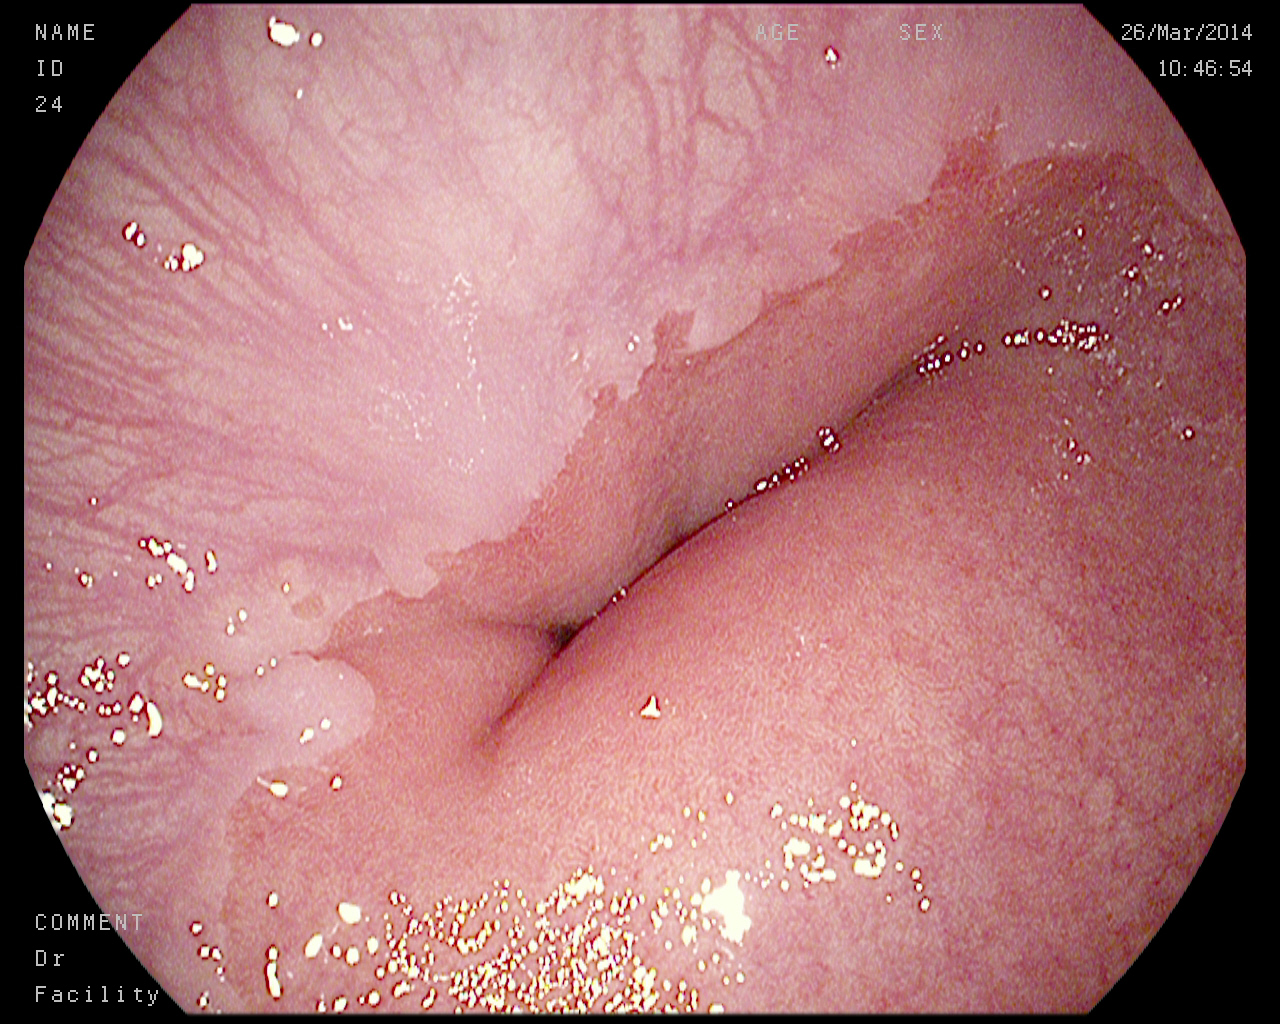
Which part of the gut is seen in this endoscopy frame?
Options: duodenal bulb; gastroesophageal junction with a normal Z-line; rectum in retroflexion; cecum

gastroesophageal junction with a normal Z-line